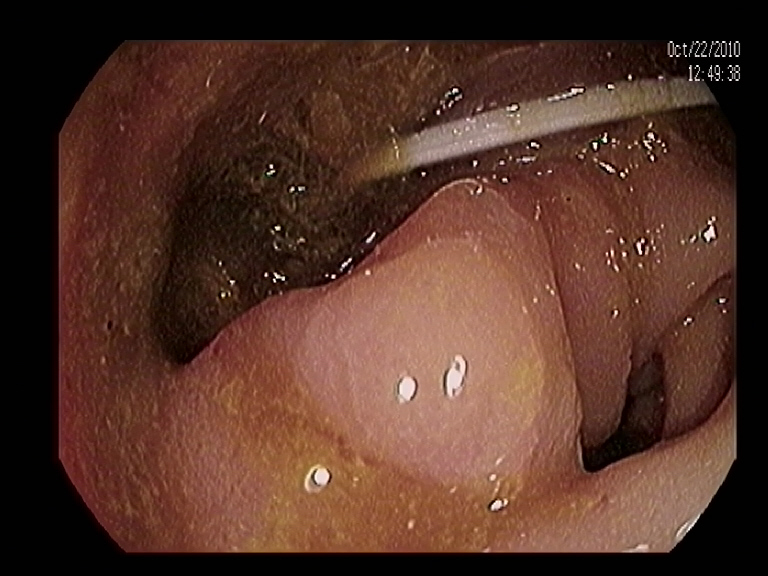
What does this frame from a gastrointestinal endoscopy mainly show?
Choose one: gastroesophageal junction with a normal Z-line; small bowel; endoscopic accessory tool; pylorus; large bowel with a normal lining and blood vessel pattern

endoscopic accessory tool